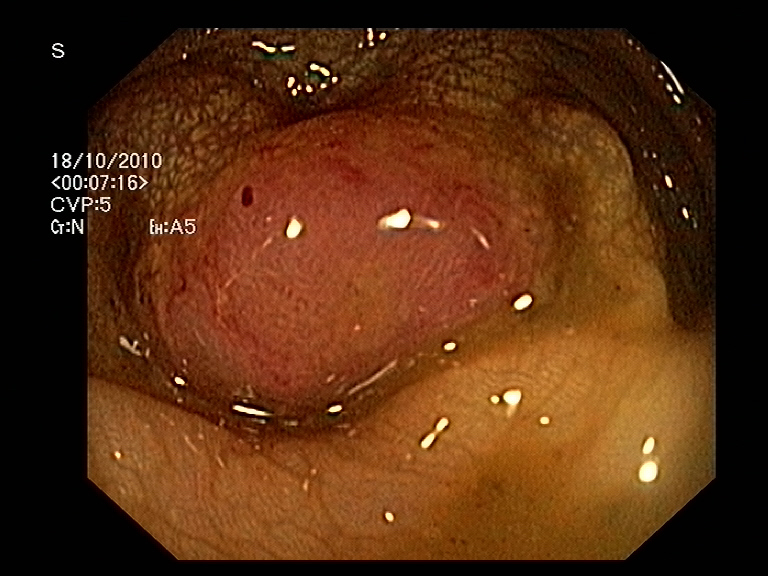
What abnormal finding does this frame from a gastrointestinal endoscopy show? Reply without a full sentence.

colon polyp